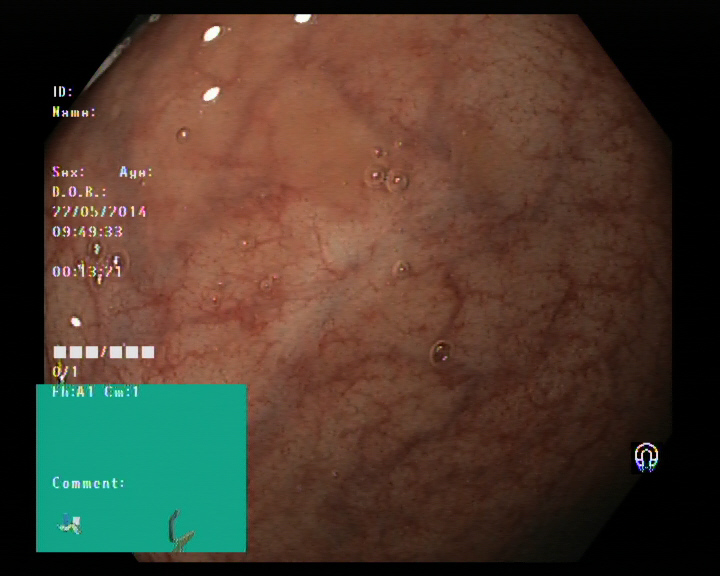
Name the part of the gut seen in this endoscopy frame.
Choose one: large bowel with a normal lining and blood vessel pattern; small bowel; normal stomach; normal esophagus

large bowel with a normal lining and blood vessel pattern